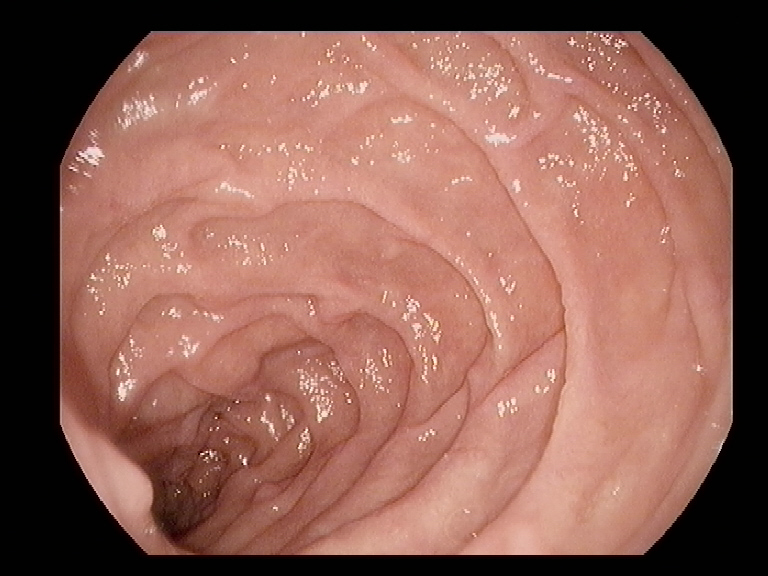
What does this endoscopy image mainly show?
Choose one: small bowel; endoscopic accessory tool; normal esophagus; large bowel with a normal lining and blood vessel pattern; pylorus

small bowel